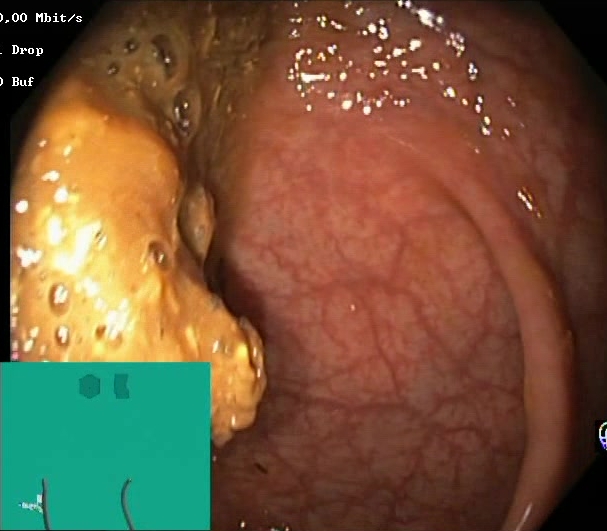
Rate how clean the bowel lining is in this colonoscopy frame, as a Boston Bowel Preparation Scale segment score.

Boston Bowel Preparation Scale score 0–1 (inadequate preparation)